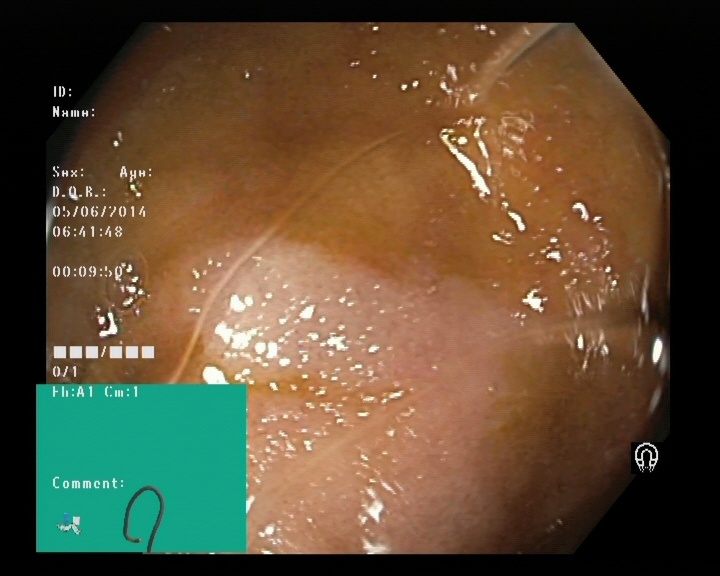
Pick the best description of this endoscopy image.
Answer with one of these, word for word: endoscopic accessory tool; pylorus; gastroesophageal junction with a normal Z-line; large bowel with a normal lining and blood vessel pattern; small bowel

small bowel